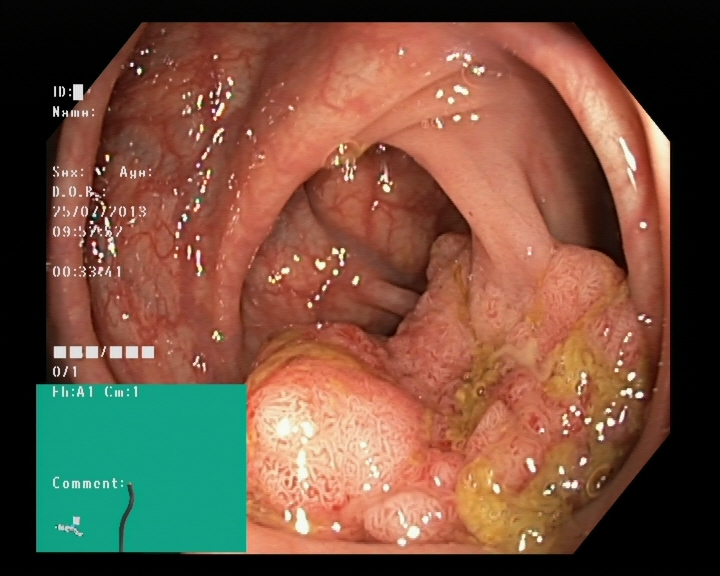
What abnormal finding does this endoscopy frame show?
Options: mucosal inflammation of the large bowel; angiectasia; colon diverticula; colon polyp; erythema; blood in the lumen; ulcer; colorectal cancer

colon polyp